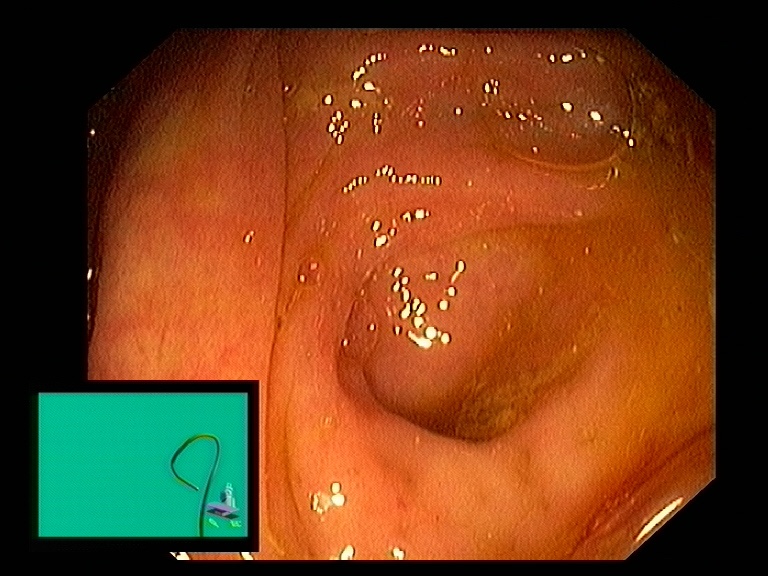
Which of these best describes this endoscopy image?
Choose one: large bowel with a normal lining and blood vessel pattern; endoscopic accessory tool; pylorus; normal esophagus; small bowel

large bowel with a normal lining and blood vessel pattern